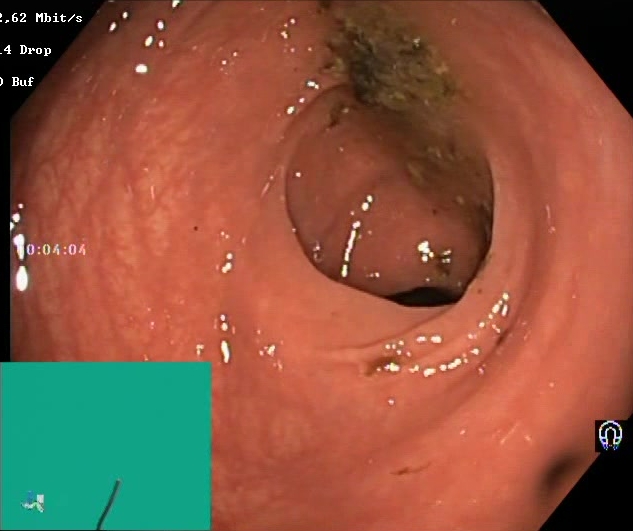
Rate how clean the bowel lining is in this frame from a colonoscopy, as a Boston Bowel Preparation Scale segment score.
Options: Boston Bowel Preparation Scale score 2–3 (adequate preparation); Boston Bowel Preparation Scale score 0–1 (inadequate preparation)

Boston Bowel Preparation Scale score 0–1 (inadequate preparation)